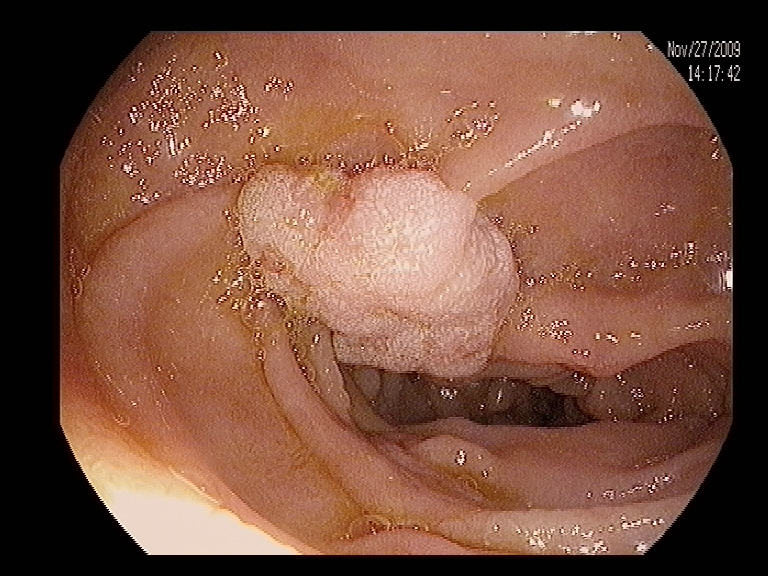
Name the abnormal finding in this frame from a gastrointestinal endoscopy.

gastric polyp